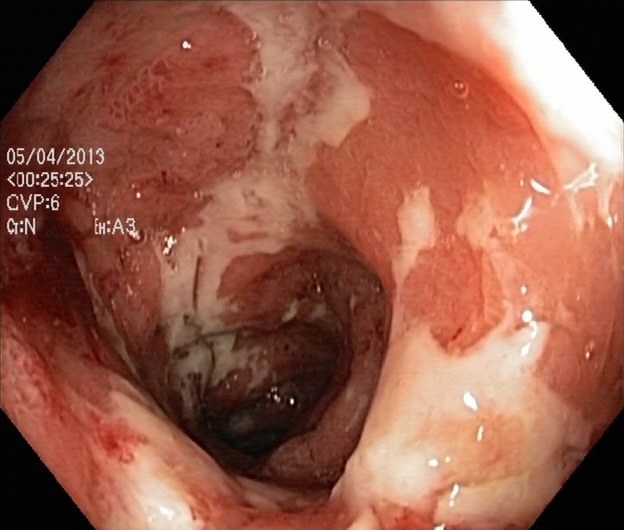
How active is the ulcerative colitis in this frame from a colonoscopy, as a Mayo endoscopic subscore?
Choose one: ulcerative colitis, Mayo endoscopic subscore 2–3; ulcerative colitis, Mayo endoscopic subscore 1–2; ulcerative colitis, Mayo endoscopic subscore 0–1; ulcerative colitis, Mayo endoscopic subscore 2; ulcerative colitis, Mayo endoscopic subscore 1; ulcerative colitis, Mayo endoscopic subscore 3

ulcerative colitis, Mayo endoscopic subscore 3